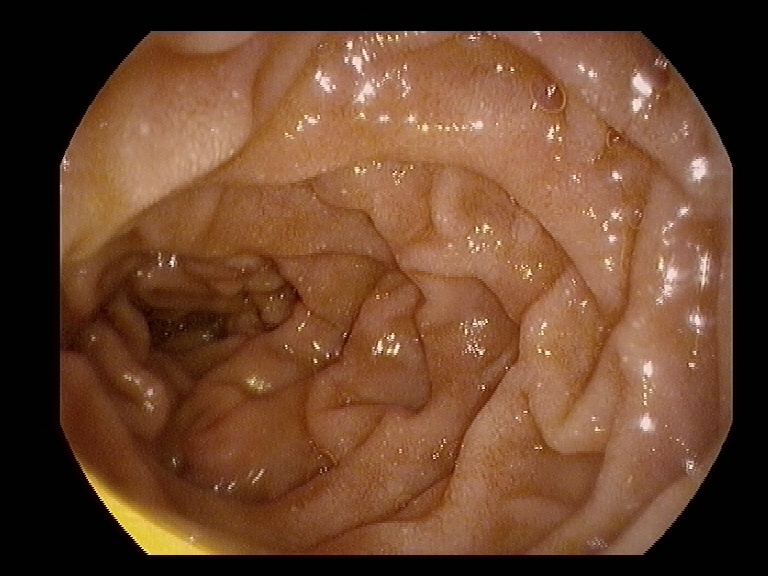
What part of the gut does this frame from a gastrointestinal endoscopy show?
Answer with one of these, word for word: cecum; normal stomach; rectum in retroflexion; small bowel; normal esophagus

small bowel